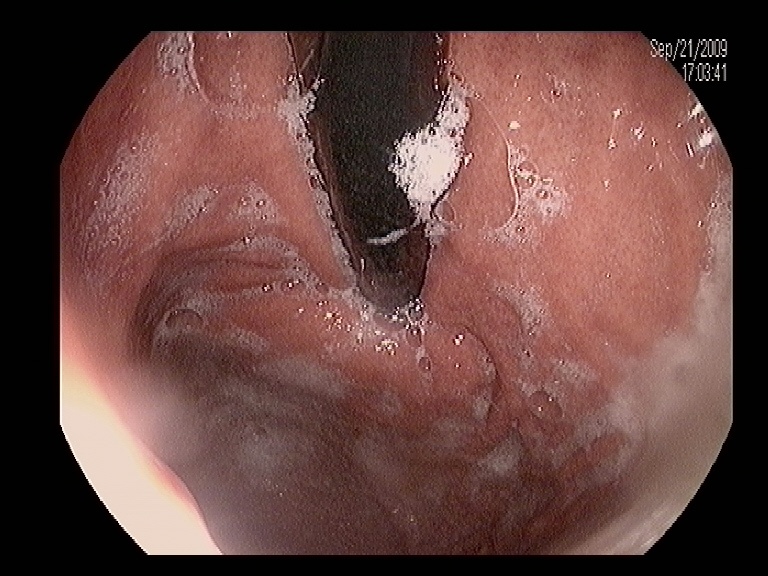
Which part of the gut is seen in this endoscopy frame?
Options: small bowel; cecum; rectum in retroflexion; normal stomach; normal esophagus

normal stomach